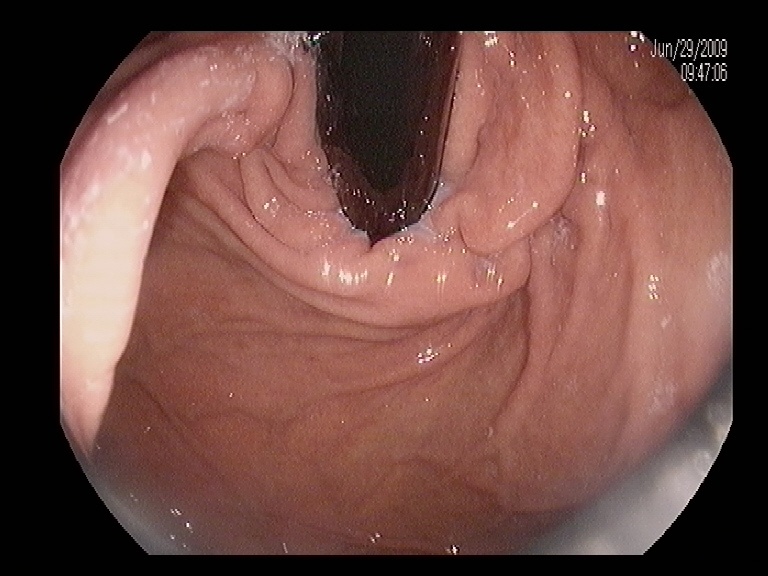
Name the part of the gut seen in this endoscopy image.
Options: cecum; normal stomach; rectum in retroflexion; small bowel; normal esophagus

normal stomach